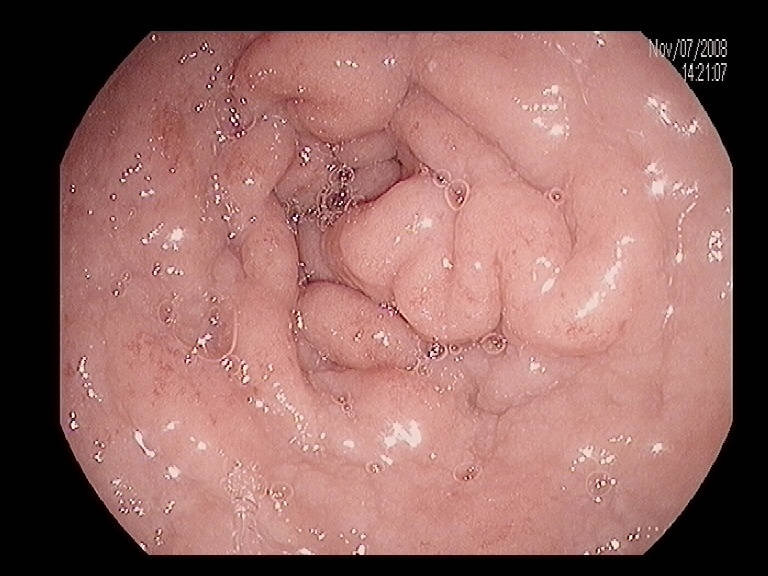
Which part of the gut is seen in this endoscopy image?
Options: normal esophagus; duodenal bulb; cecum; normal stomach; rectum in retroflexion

duodenal bulb